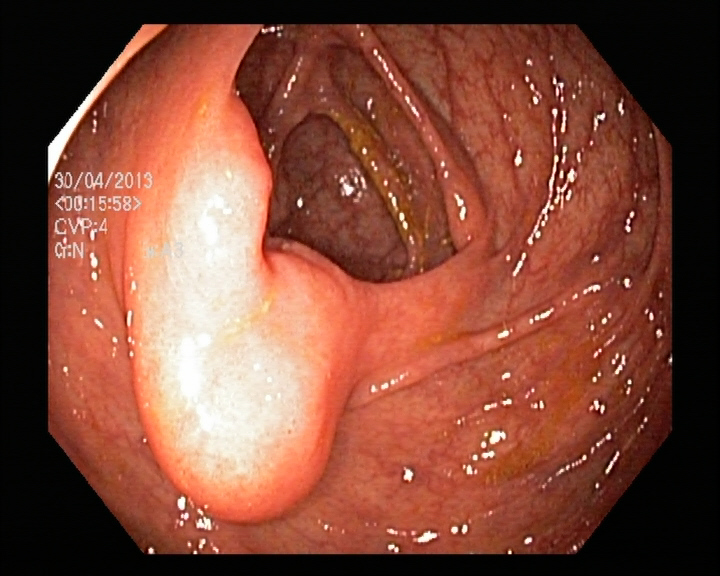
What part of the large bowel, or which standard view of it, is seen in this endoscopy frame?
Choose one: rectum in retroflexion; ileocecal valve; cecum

ileocecal valve